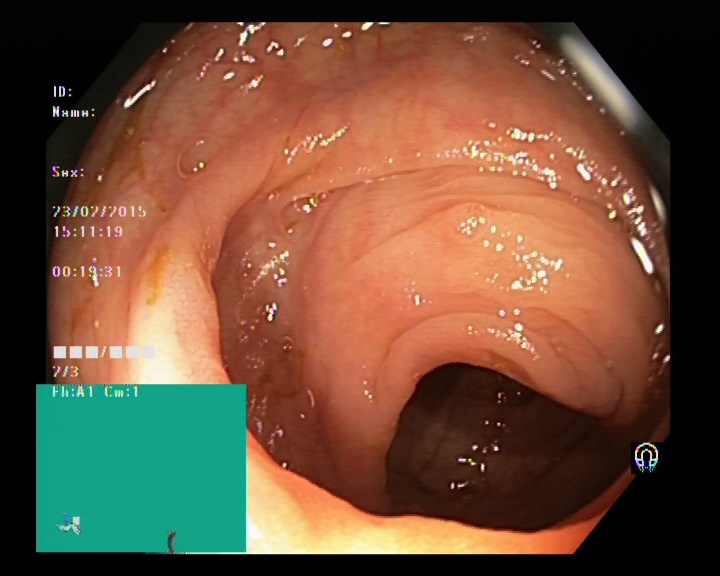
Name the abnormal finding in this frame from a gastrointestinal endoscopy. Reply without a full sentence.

colon polyp